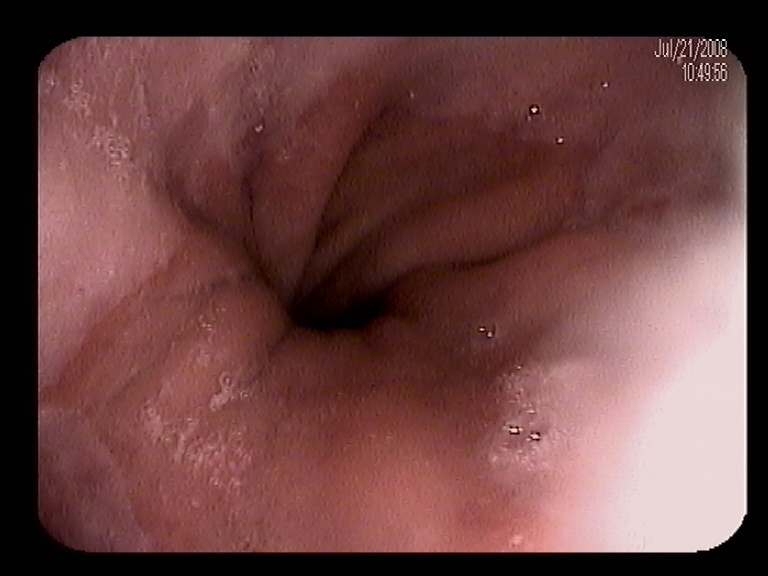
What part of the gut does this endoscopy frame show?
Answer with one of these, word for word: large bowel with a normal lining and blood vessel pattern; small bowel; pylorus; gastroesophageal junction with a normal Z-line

gastroesophageal junction with a normal Z-line